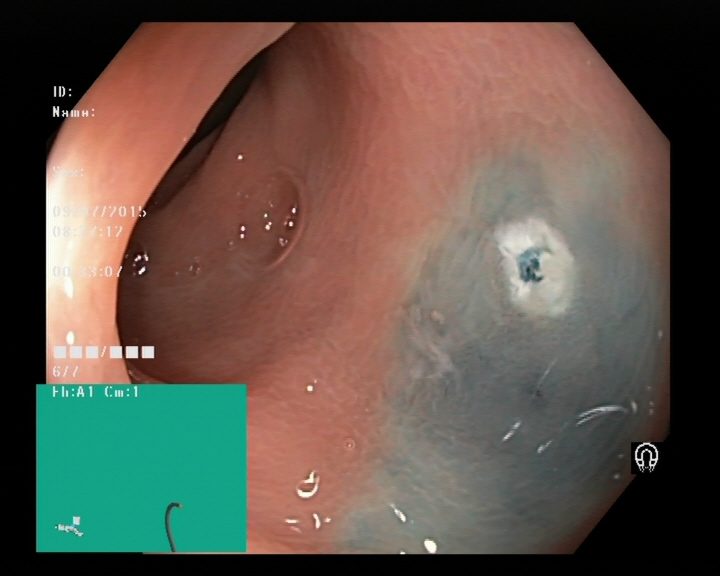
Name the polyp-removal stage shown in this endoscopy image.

dyed resection margin (post-polypectomy)